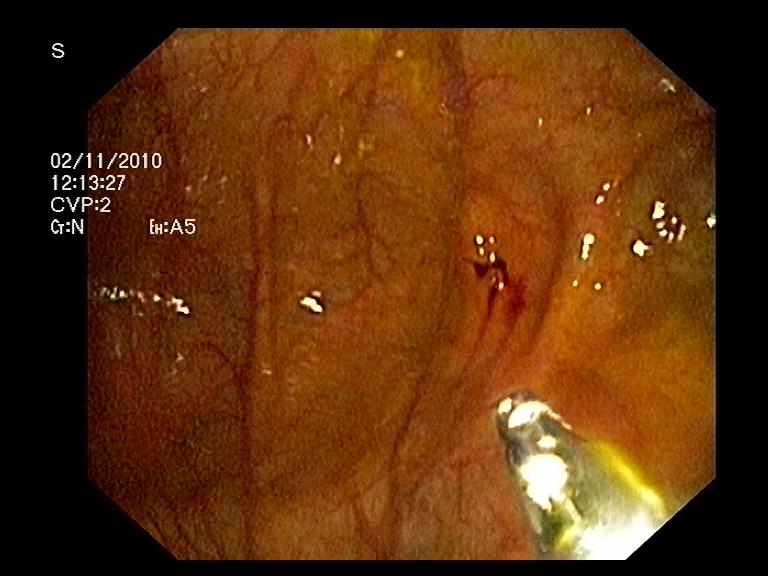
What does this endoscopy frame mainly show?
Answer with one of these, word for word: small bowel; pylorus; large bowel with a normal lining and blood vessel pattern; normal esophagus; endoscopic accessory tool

endoscopic accessory tool